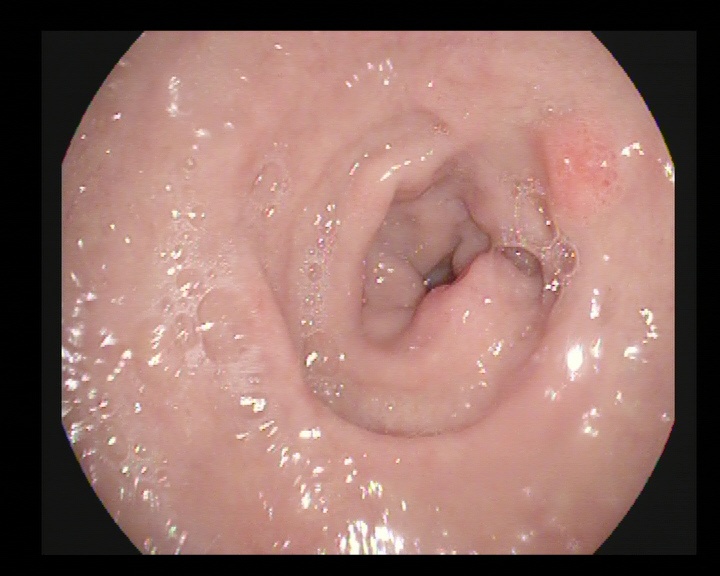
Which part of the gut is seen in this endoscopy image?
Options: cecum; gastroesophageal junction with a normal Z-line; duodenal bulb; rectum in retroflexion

duodenal bulb